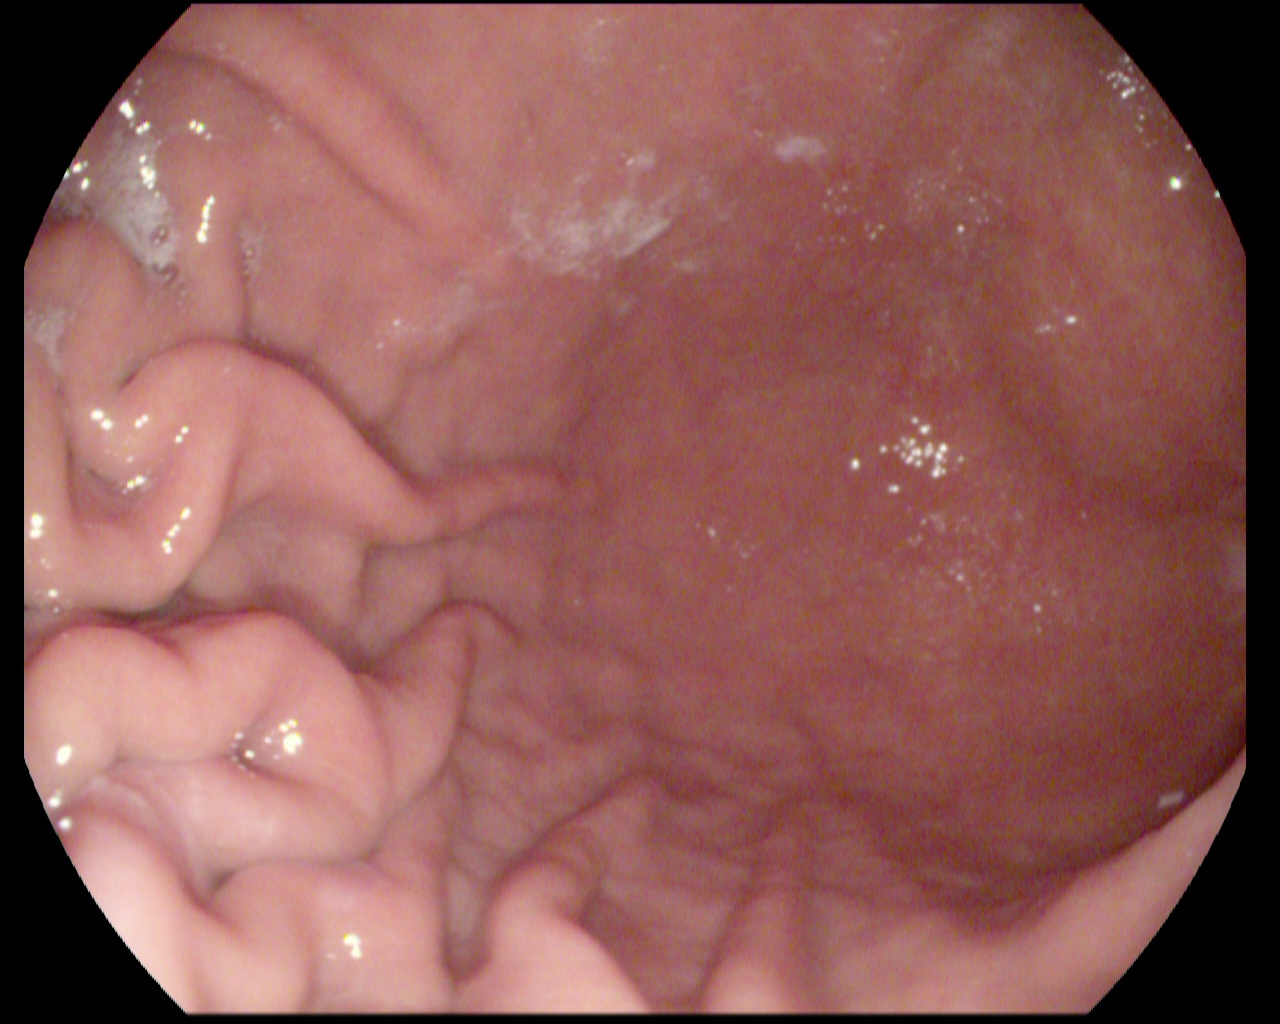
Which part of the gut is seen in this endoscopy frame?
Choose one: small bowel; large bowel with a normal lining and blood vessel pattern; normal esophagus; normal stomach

normal stomach